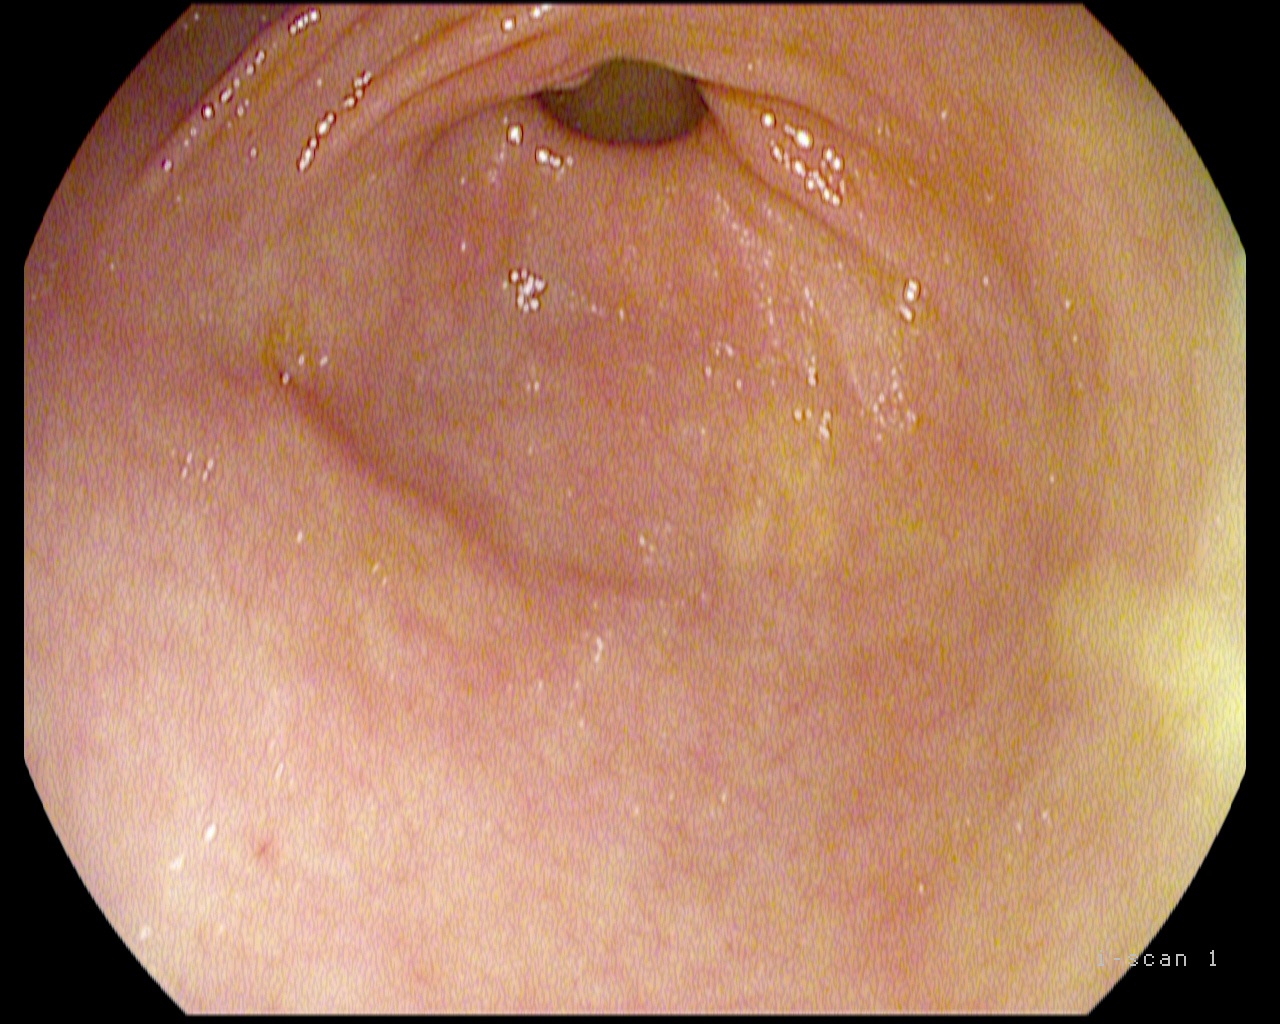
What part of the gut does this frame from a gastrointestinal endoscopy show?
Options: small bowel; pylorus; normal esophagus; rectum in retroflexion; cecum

pylorus